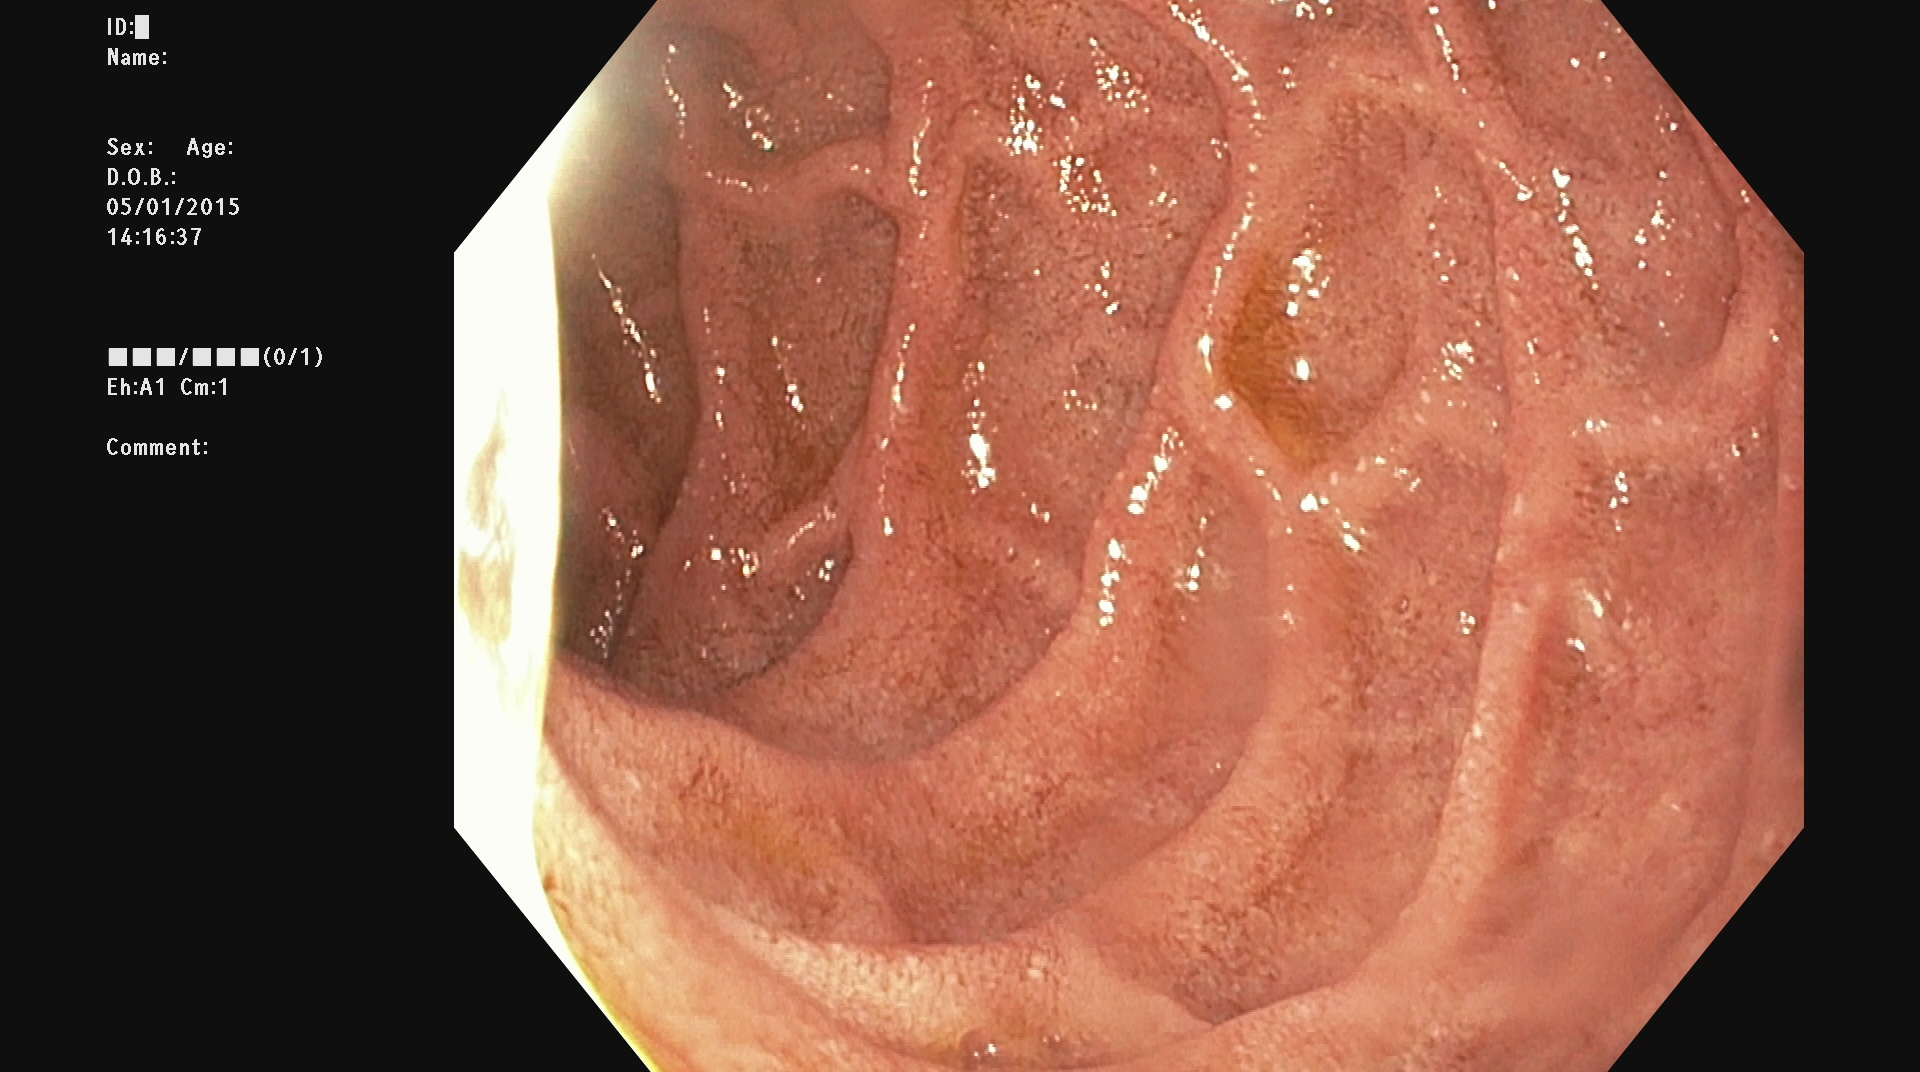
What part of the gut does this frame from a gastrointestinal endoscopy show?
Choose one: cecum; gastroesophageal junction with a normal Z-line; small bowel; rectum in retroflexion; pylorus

small bowel